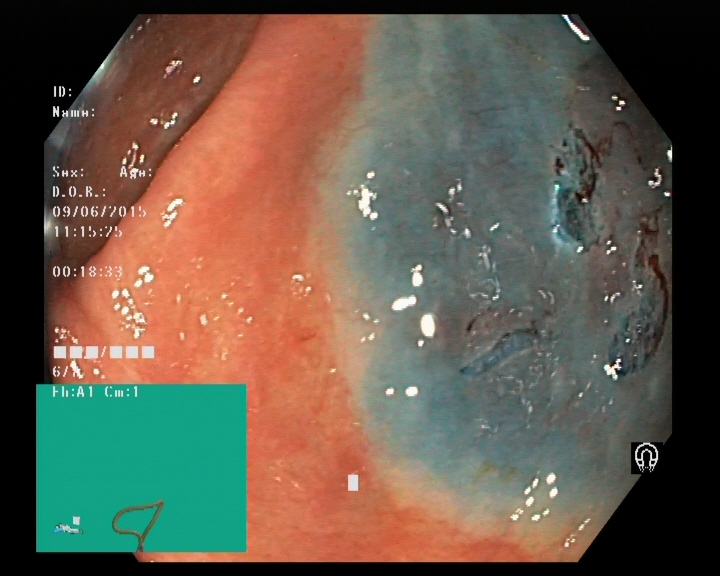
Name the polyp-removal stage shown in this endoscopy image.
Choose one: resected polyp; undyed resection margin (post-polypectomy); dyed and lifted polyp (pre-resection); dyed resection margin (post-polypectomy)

dyed resection margin (post-polypectomy)